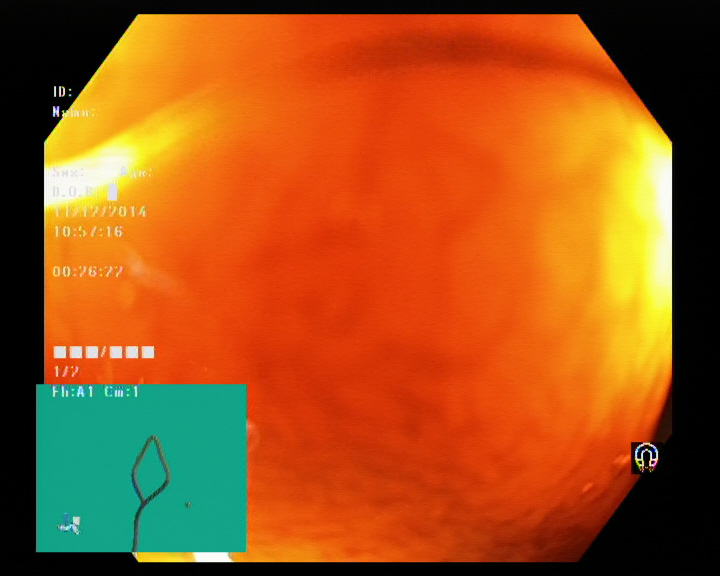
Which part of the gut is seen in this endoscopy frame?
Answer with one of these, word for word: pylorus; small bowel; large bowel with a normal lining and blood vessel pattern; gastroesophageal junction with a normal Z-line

large bowel with a normal lining and blood vessel pattern